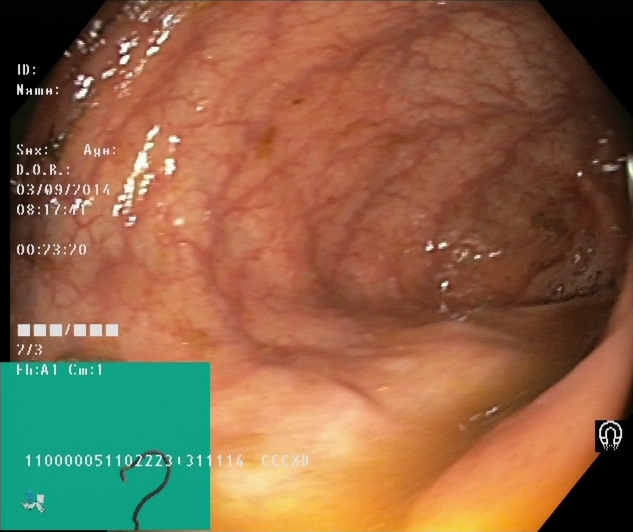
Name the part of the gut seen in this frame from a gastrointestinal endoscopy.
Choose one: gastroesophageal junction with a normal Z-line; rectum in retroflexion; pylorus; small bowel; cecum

cecum